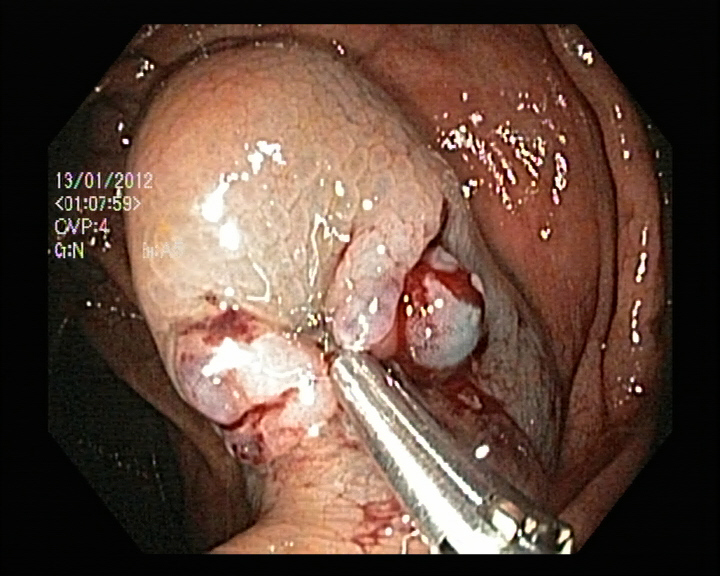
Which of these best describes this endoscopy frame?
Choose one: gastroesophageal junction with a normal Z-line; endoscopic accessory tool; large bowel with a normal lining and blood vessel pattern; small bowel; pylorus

endoscopic accessory tool